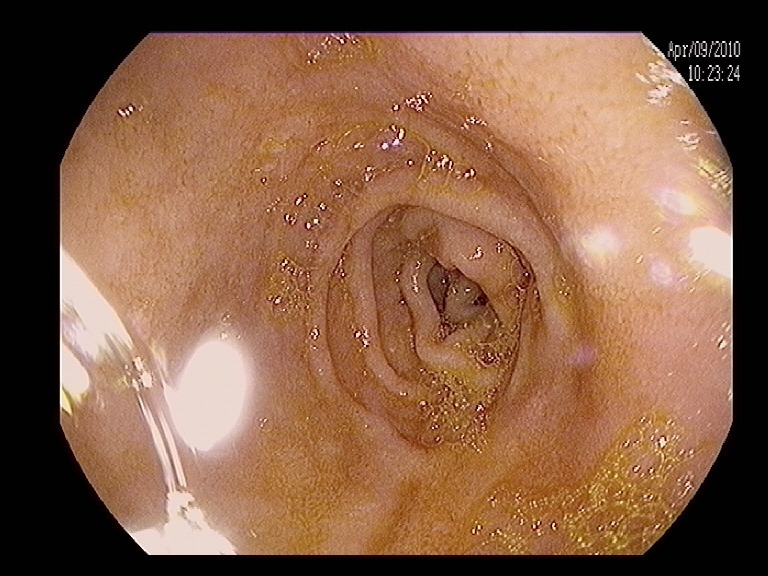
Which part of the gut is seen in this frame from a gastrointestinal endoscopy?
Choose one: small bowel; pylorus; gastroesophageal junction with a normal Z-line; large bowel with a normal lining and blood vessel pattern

small bowel